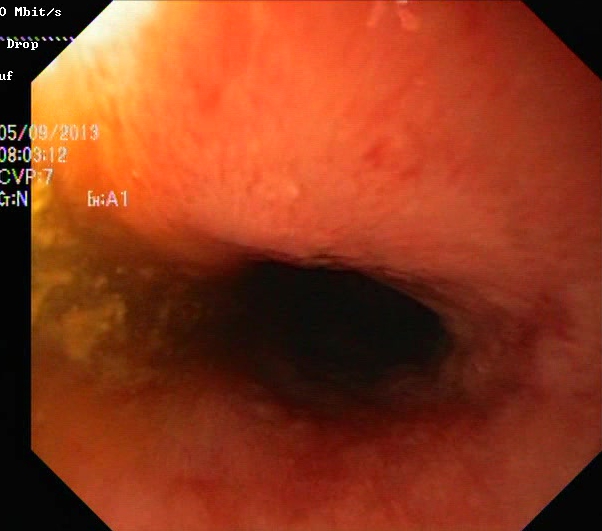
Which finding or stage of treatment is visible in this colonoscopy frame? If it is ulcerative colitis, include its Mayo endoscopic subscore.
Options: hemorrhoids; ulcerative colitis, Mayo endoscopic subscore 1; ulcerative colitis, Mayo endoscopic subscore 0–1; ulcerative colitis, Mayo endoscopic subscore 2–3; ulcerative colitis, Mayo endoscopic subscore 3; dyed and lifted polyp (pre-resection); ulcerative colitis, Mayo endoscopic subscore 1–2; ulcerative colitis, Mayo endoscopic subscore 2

ulcerative colitis, Mayo endoscopic subscore 1